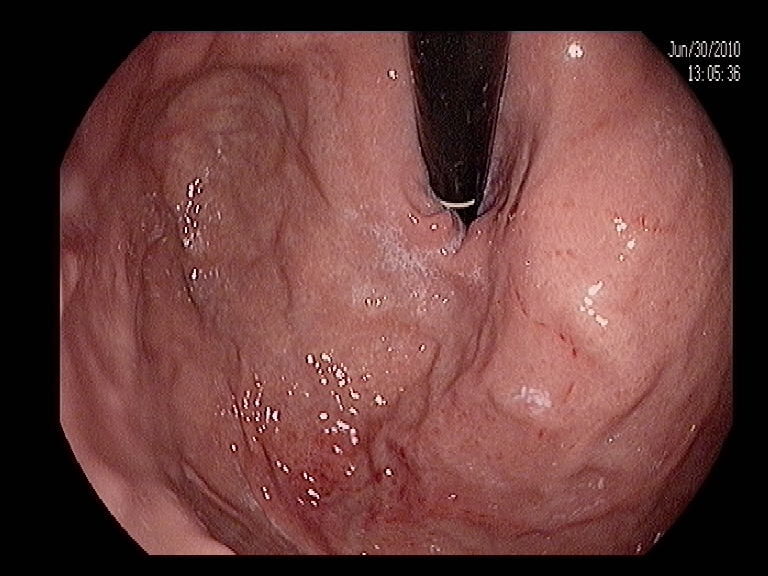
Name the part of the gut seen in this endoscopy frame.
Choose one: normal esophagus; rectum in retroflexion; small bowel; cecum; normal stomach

normal stomach